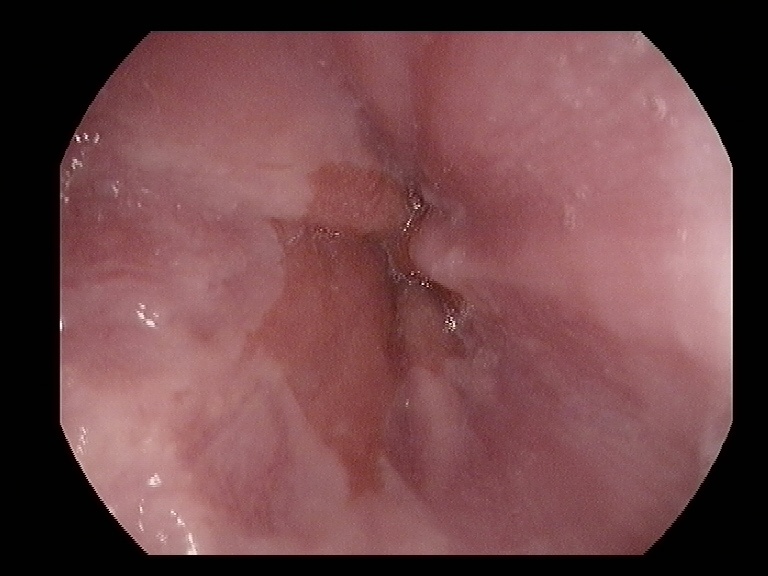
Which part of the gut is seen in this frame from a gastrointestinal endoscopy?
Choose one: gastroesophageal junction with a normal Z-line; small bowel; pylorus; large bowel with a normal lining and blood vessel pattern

gastroesophageal junction with a normal Z-line